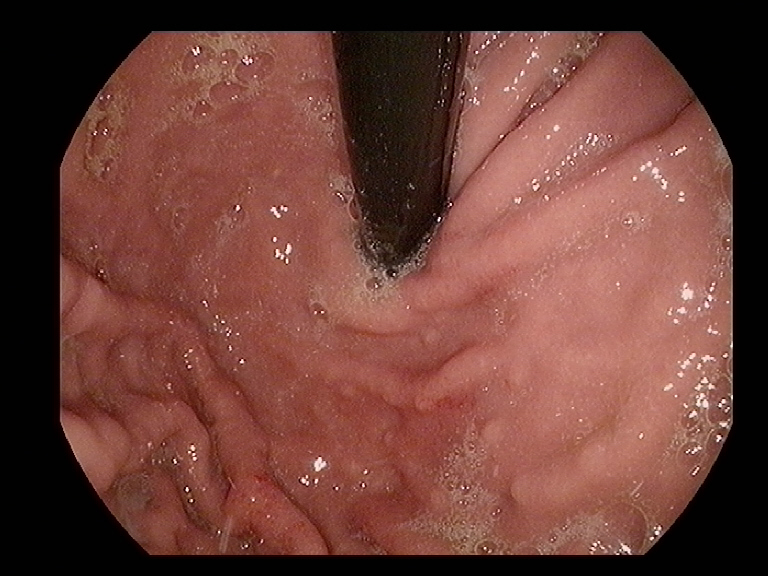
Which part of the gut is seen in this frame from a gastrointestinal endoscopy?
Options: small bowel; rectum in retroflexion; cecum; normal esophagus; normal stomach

normal stomach